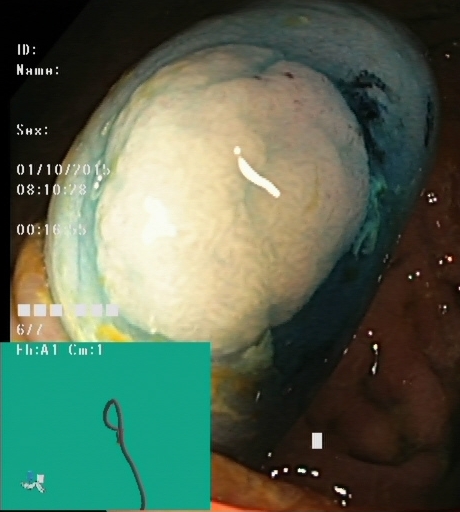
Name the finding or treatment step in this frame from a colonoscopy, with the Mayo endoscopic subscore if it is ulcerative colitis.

dyed and lifted polyp (pre-resection)